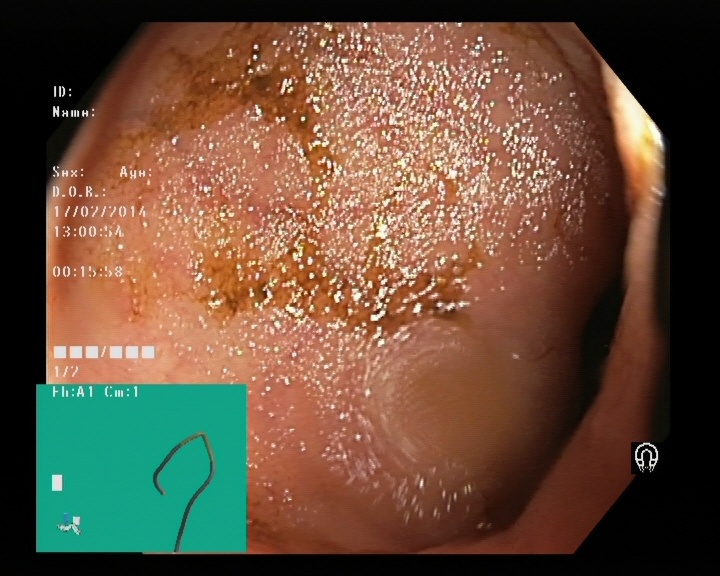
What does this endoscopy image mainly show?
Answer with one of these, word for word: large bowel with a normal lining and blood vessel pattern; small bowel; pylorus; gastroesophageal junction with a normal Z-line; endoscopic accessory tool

small bowel